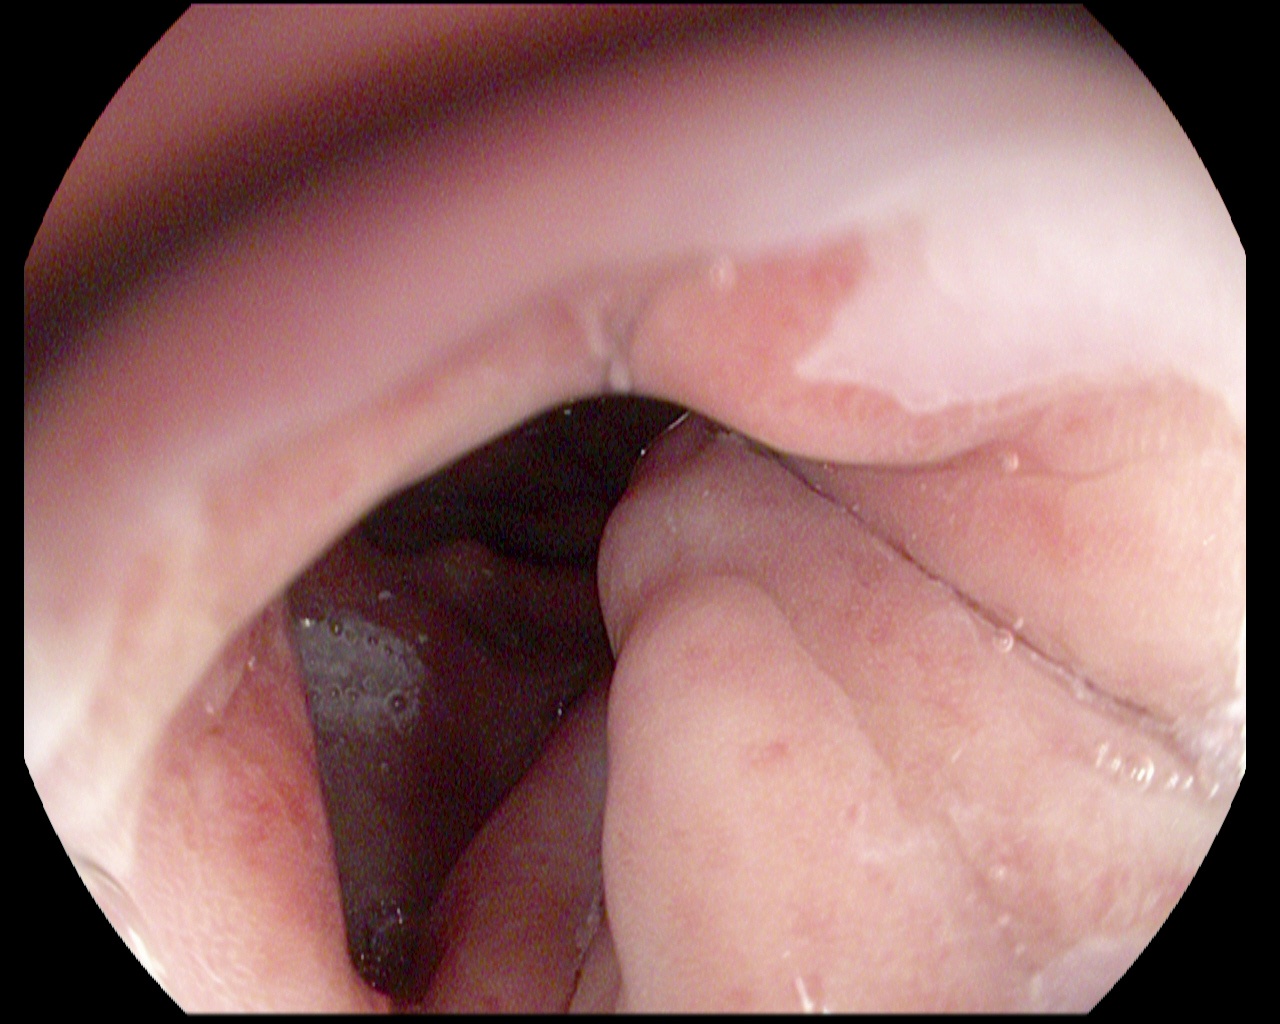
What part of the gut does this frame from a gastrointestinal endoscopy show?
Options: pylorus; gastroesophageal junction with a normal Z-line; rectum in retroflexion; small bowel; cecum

gastroesophageal junction with a normal Z-line